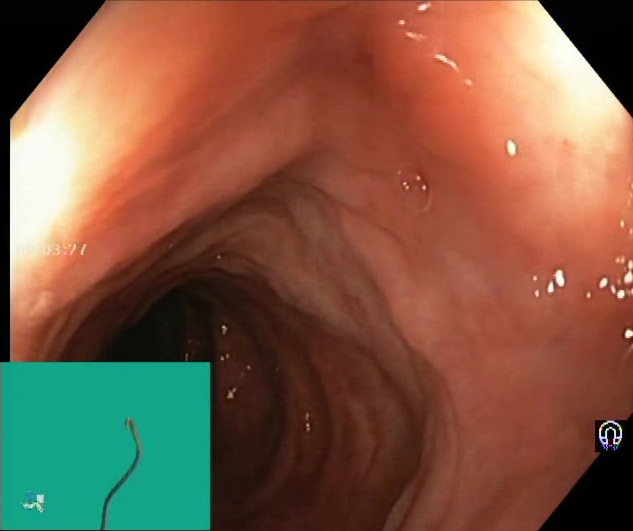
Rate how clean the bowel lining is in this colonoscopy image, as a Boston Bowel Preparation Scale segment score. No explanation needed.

Boston Bowel Preparation Scale score 2–3 (adequate preparation)